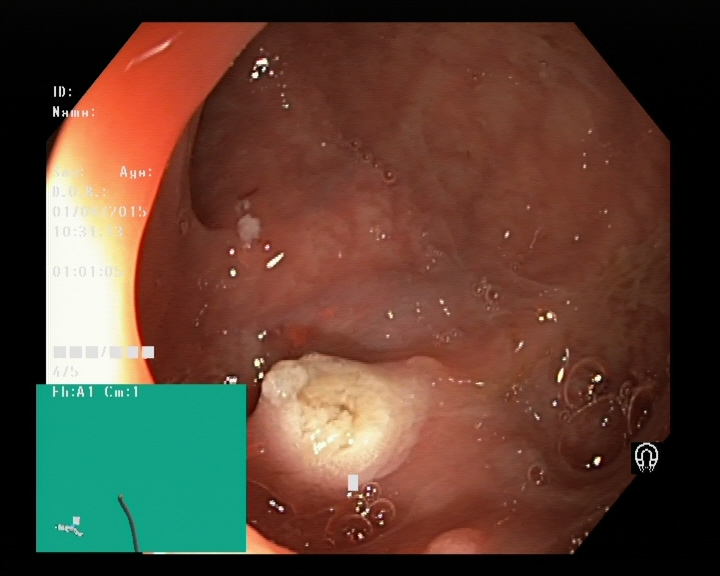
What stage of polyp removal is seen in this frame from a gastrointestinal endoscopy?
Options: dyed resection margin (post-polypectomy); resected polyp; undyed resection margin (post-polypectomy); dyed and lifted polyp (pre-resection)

undyed resection margin (post-polypectomy)